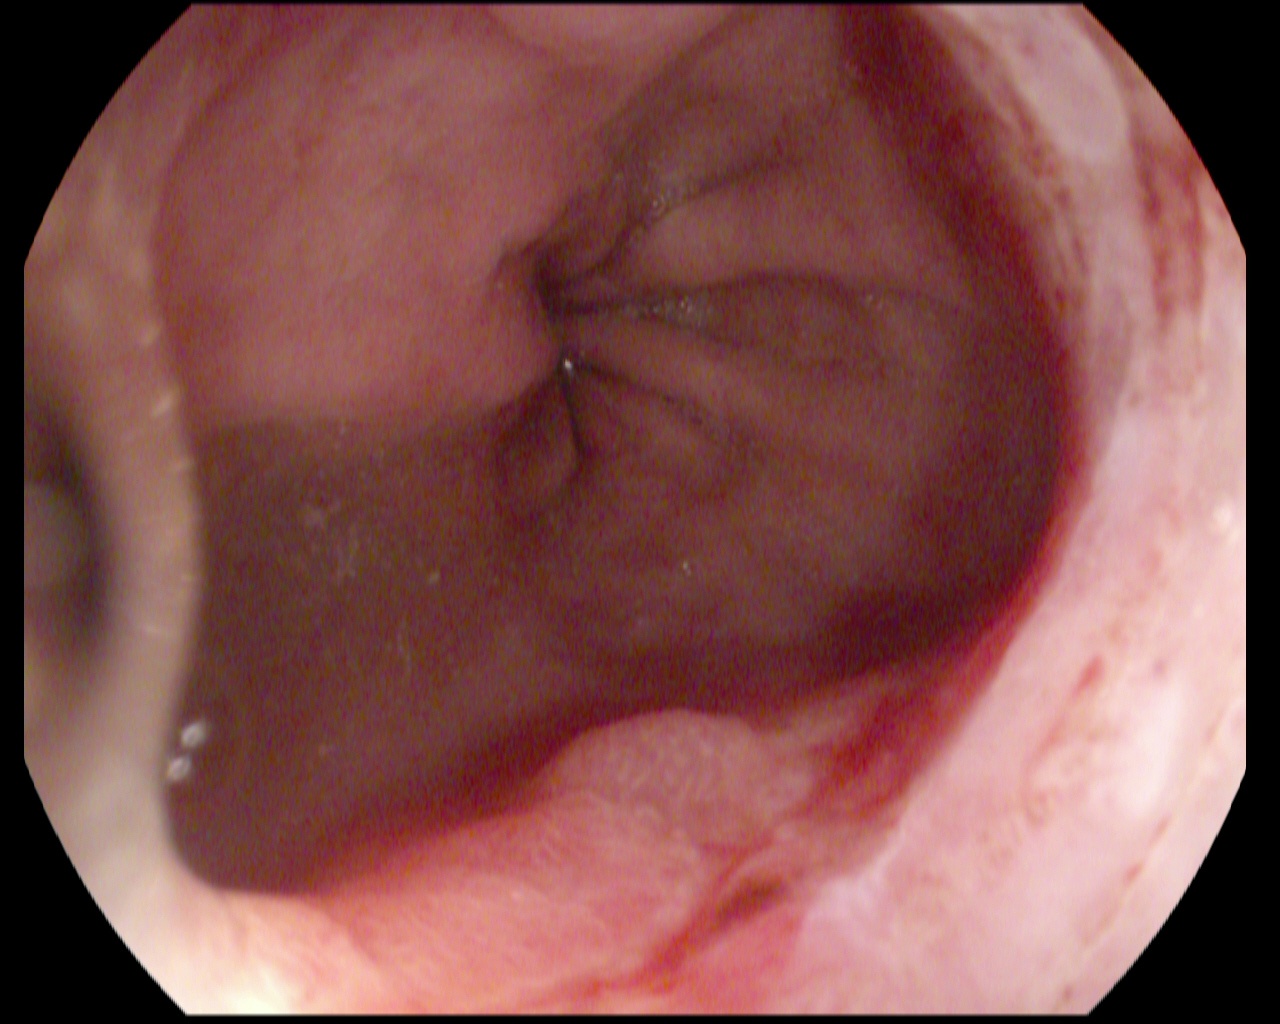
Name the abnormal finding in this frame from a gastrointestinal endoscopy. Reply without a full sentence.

esophagitis